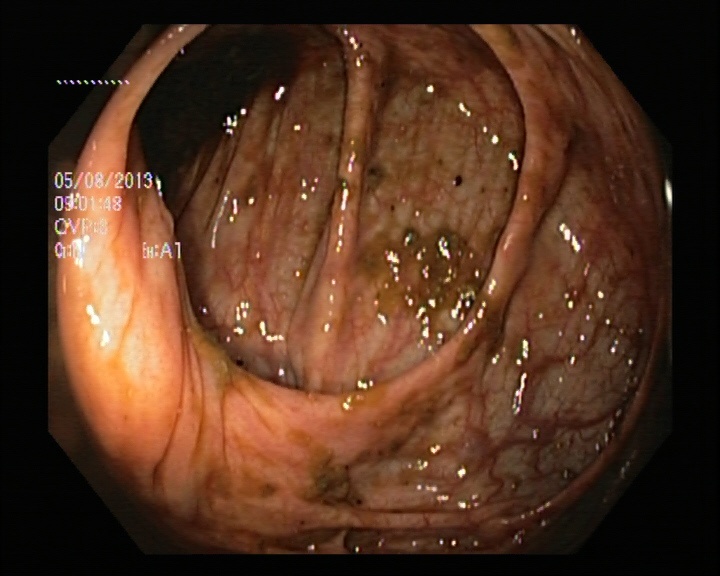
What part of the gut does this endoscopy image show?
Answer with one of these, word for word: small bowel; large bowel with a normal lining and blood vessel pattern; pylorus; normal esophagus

large bowel with a normal lining and blood vessel pattern